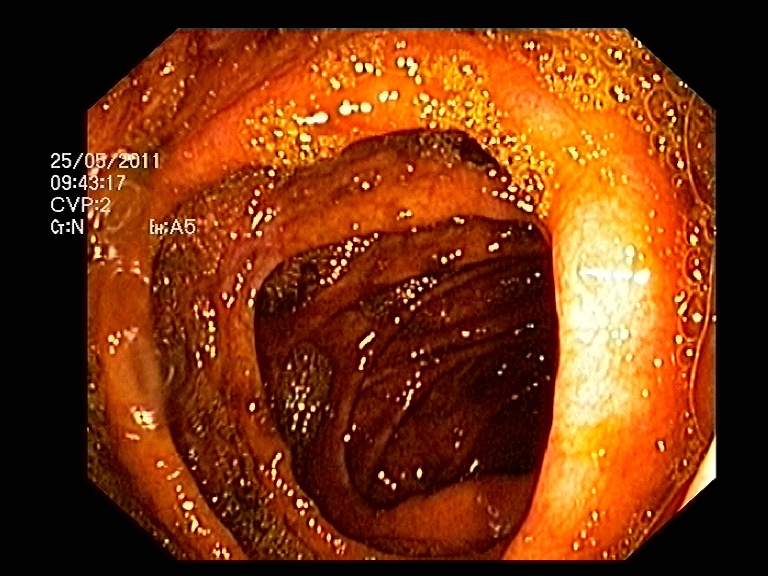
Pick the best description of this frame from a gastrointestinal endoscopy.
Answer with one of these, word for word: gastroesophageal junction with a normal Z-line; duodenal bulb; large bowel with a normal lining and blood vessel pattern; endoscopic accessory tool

large bowel with a normal lining and blood vessel pattern